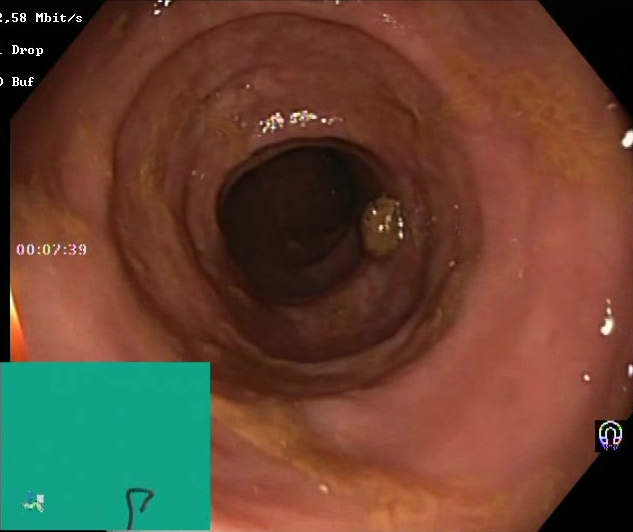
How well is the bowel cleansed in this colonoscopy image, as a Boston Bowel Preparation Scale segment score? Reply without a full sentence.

Boston Bowel Preparation Scale score 2–3 (adequate preparation)